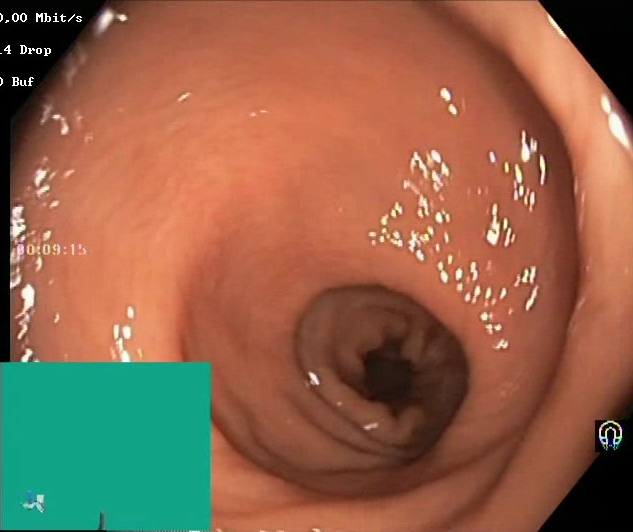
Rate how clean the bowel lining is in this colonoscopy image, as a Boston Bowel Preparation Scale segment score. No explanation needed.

Boston Bowel Preparation Scale score 2–3 (adequate preparation)